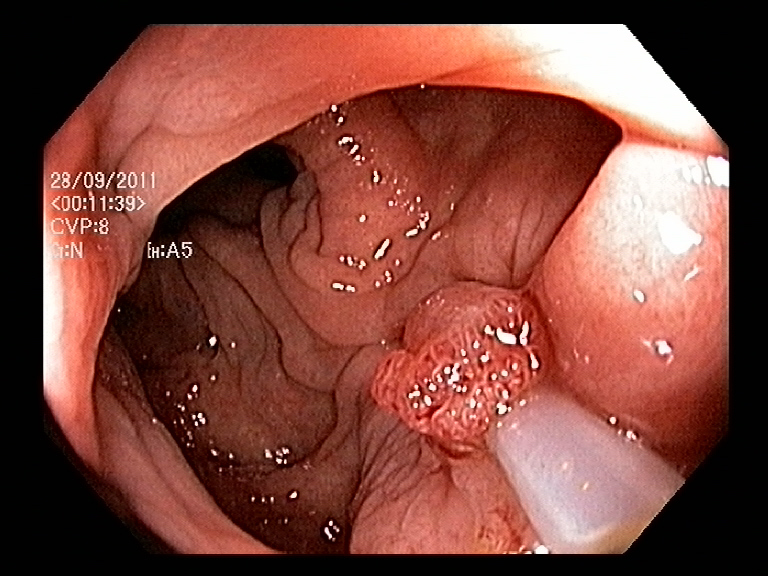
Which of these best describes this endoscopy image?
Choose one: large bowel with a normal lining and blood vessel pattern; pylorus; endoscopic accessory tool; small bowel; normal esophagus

endoscopic accessory tool